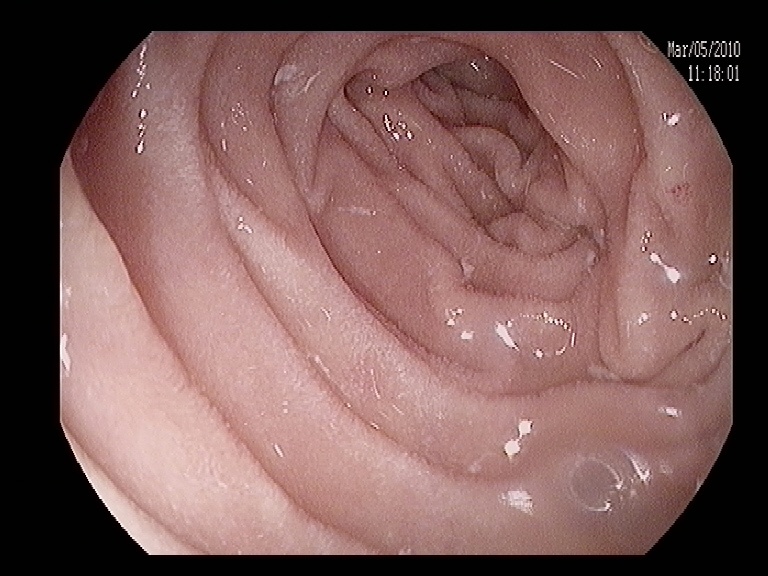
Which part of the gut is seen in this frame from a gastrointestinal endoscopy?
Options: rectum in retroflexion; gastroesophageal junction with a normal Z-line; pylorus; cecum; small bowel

small bowel